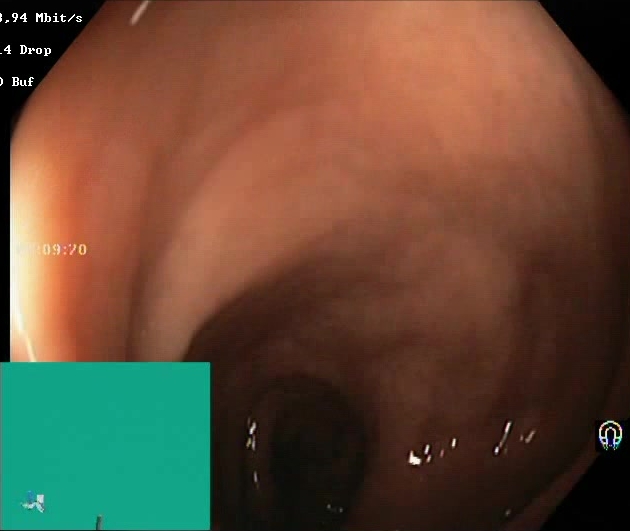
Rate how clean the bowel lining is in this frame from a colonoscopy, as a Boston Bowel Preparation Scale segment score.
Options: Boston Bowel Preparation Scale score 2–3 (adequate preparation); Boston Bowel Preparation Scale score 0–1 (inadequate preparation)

Boston Bowel Preparation Scale score 2–3 (adequate preparation)